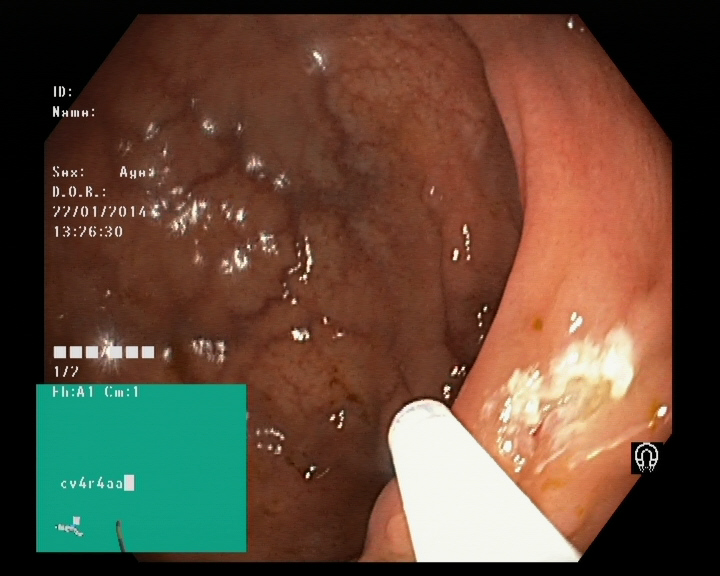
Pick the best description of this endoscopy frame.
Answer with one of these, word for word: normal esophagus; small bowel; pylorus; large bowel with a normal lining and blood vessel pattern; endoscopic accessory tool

endoscopic accessory tool